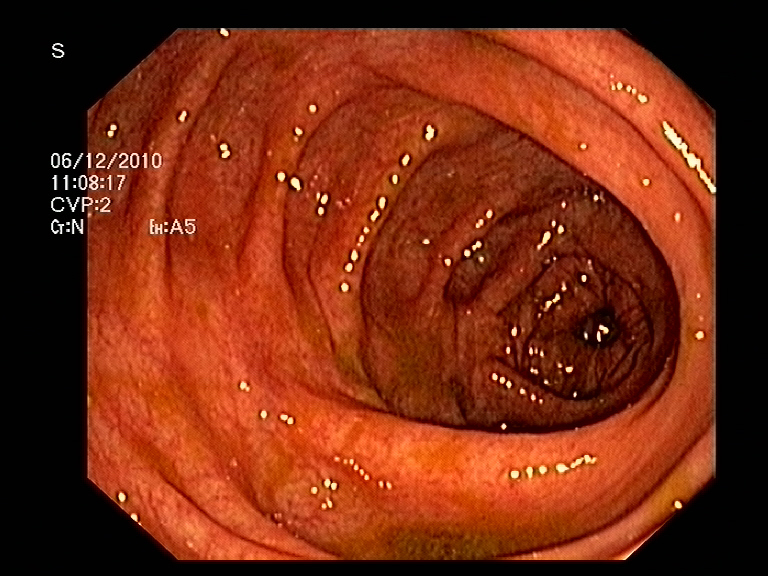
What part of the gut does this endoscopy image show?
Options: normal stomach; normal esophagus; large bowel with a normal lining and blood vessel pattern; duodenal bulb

large bowel with a normal lining and blood vessel pattern